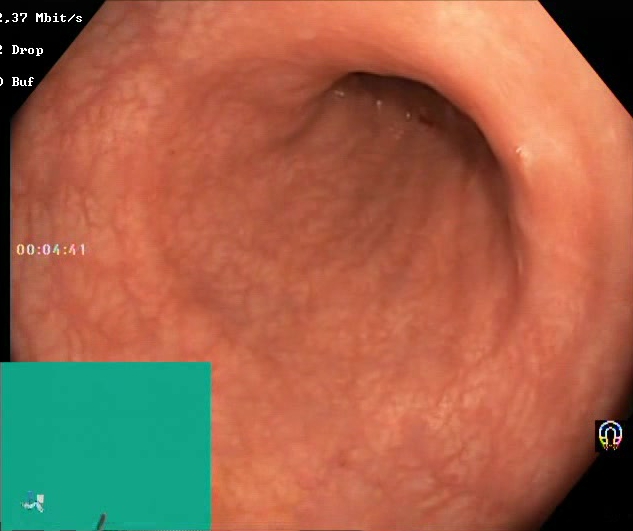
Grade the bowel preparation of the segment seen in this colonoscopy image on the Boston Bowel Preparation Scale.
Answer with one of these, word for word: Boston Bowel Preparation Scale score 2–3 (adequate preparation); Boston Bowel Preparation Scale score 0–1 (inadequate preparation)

Boston Bowel Preparation Scale score 2–3 (adequate preparation)